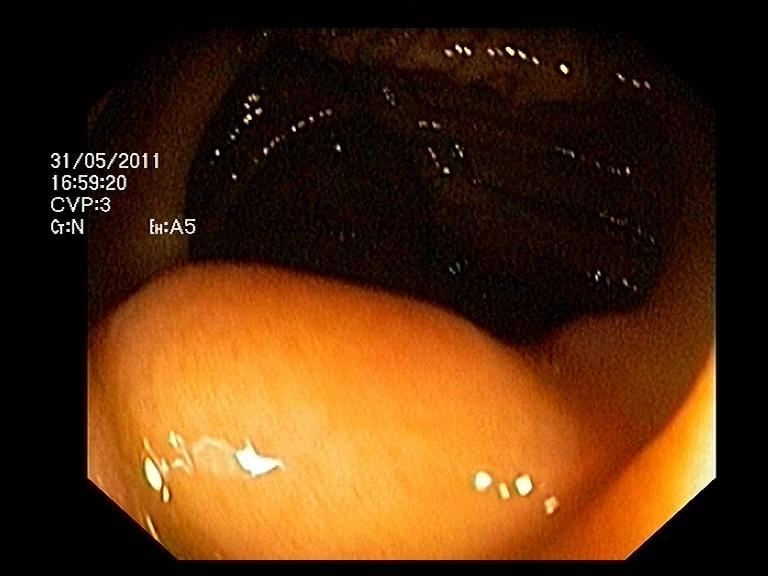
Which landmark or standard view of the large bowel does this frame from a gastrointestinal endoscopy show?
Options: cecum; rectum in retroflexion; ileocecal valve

ileocecal valve